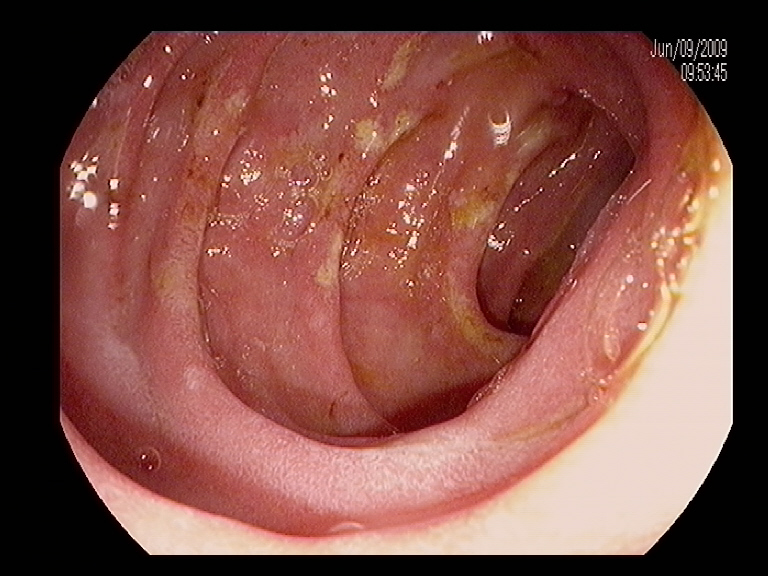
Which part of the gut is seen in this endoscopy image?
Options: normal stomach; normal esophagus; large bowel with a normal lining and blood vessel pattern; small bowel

small bowel